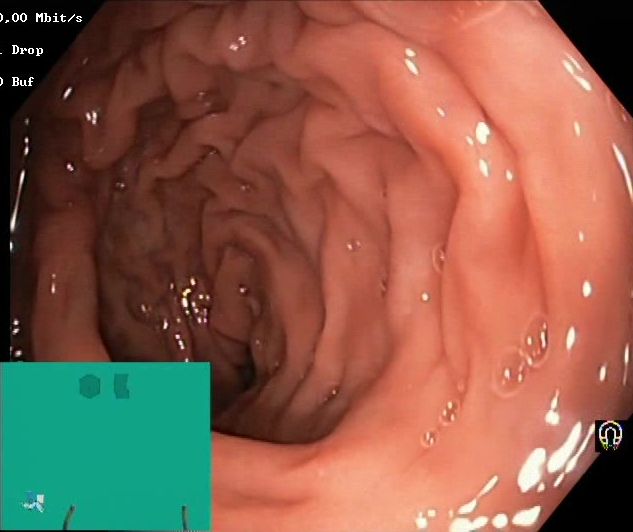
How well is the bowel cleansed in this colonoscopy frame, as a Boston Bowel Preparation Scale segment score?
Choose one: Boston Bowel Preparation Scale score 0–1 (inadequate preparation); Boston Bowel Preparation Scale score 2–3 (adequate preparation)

Boston Bowel Preparation Scale score 2–3 (adequate preparation)